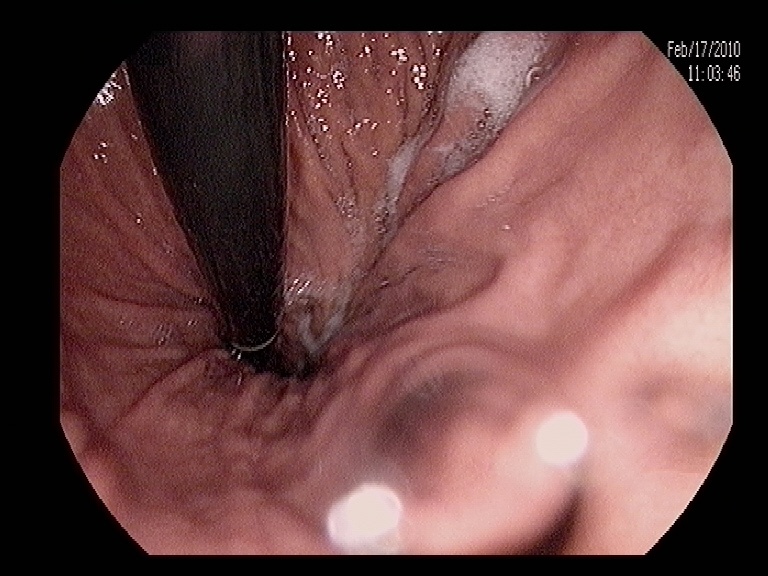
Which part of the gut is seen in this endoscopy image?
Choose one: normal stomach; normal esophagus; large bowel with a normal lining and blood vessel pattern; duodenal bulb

normal stomach